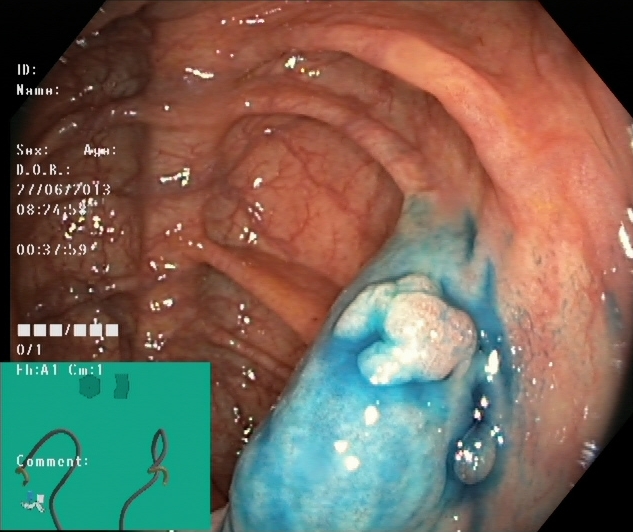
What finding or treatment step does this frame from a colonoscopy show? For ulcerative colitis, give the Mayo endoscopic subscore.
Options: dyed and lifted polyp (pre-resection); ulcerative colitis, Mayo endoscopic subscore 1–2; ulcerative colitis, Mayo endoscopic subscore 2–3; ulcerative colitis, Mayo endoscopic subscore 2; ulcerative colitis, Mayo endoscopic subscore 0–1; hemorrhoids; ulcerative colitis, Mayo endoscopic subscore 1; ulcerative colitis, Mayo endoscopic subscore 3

dyed and lifted polyp (pre-resection)